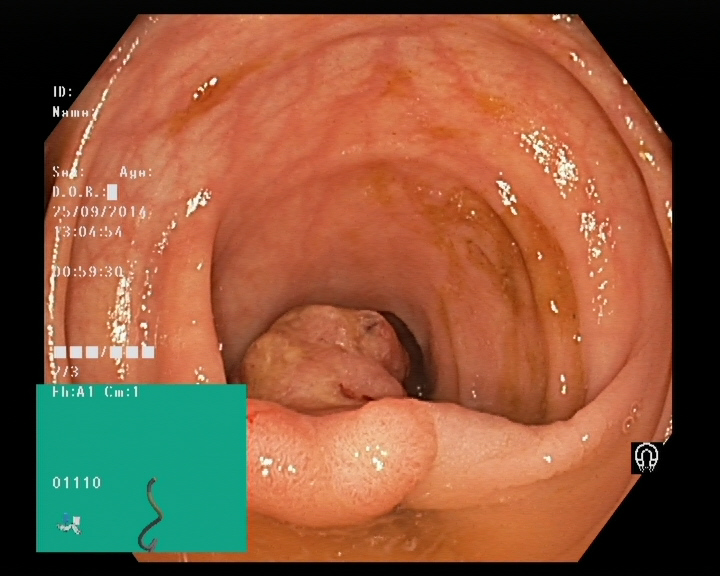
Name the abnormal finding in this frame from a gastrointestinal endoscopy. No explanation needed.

colon polyp